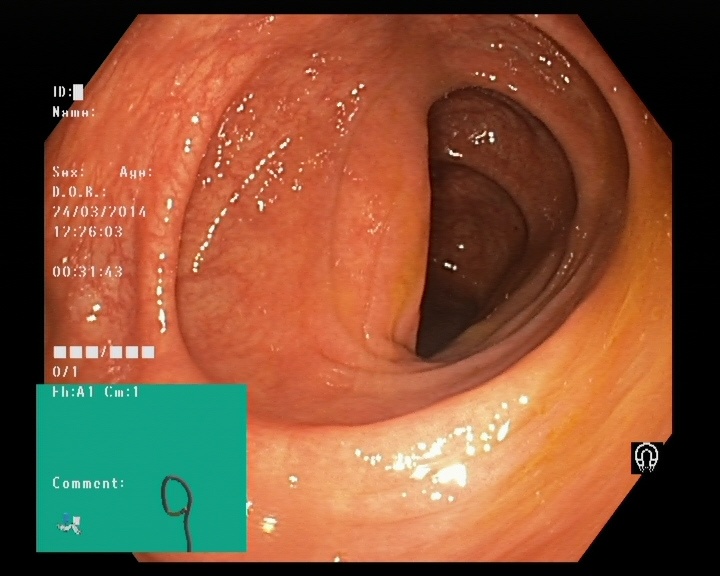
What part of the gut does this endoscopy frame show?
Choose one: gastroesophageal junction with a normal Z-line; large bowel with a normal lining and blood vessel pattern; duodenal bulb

large bowel with a normal lining and blood vessel pattern